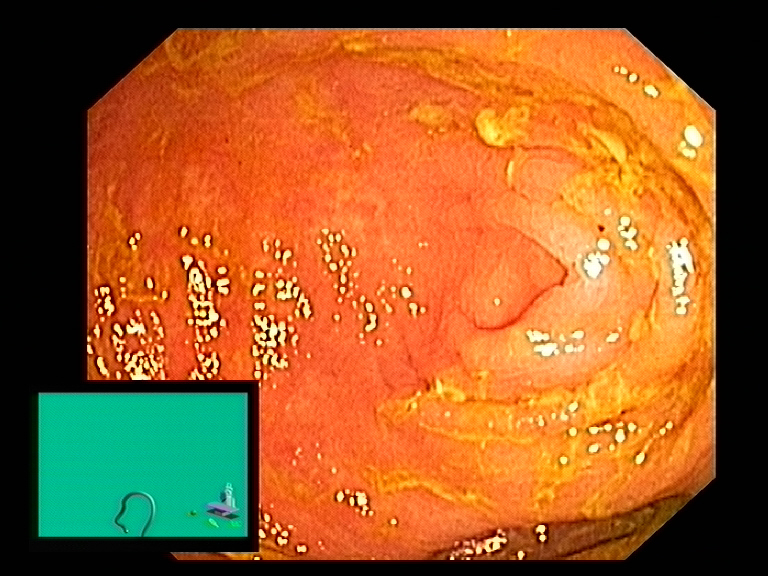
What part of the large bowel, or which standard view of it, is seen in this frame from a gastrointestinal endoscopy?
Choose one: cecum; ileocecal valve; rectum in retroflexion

cecum